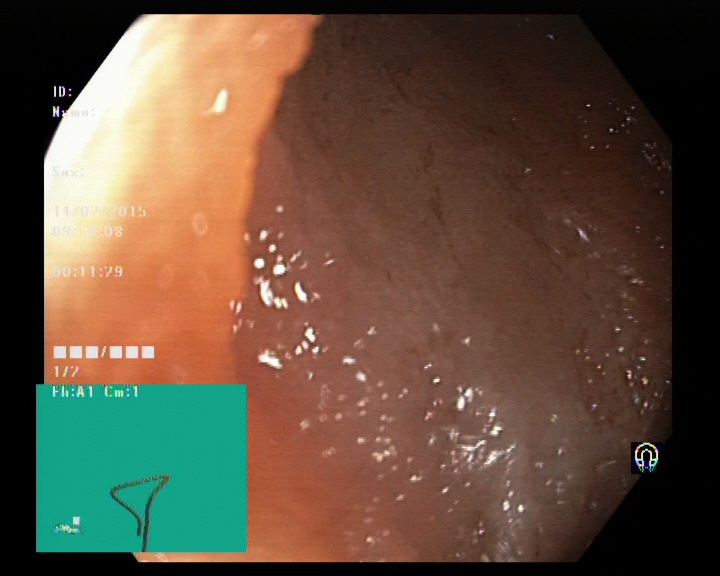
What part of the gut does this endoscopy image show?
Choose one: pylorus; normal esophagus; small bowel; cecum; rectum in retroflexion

small bowel